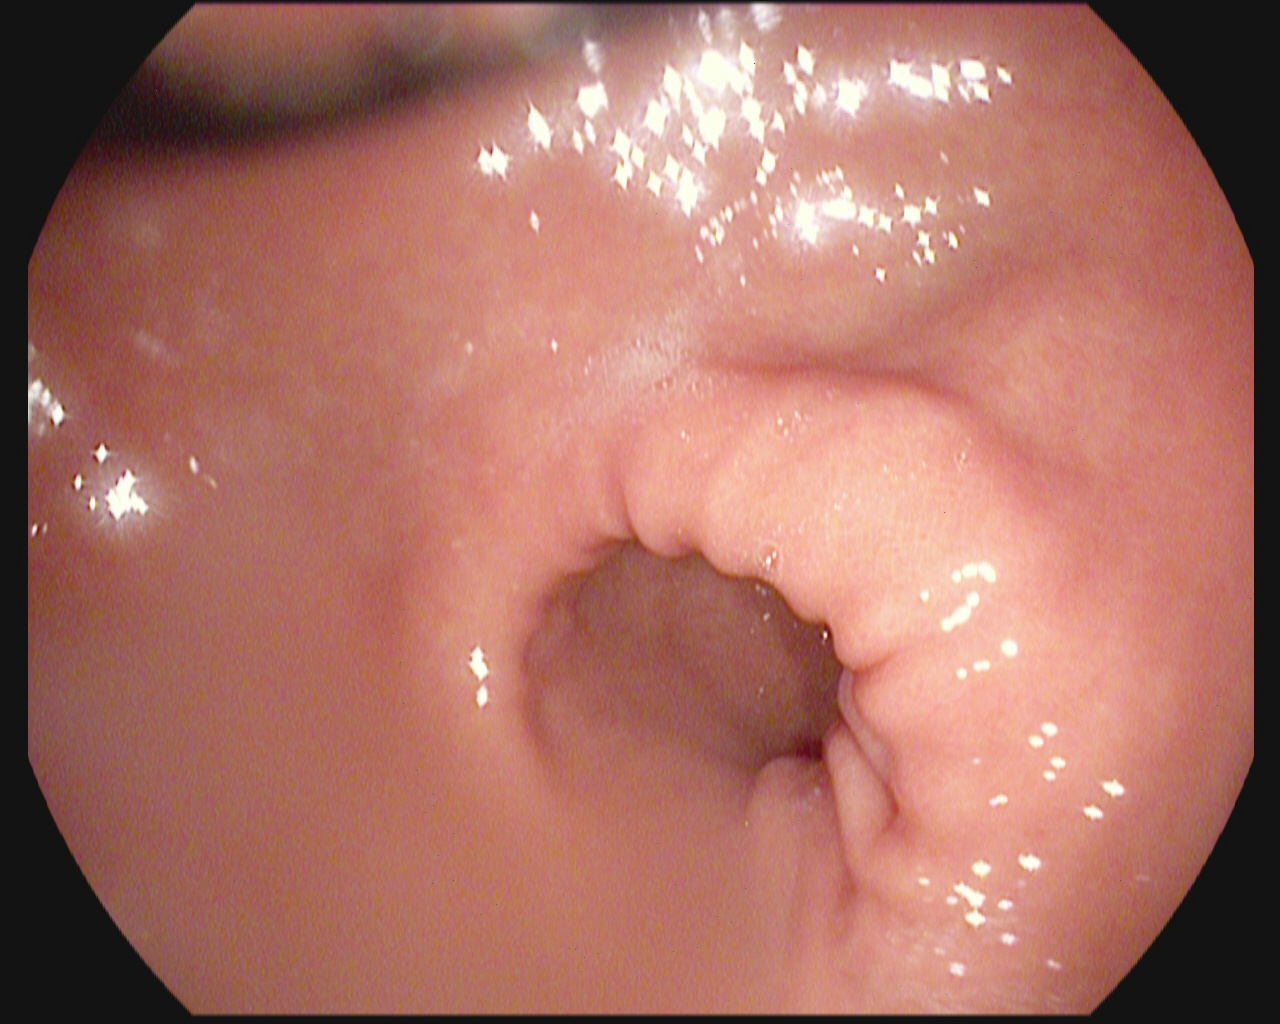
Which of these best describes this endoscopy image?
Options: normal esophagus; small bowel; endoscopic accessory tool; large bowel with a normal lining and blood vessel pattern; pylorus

pylorus